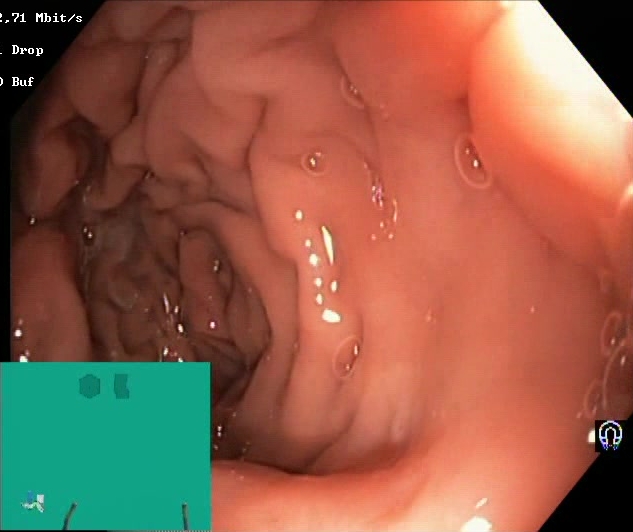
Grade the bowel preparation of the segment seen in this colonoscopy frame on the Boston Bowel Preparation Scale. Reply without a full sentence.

Boston Bowel Preparation Scale score 2–3 (adequate preparation)